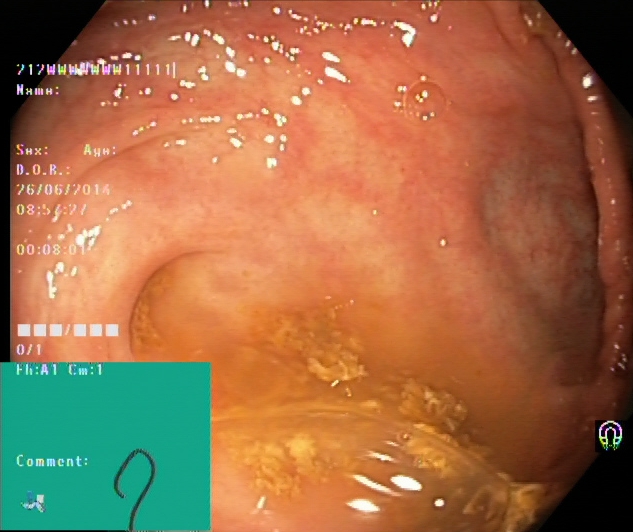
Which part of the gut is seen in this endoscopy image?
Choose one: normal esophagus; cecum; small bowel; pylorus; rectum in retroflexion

cecum